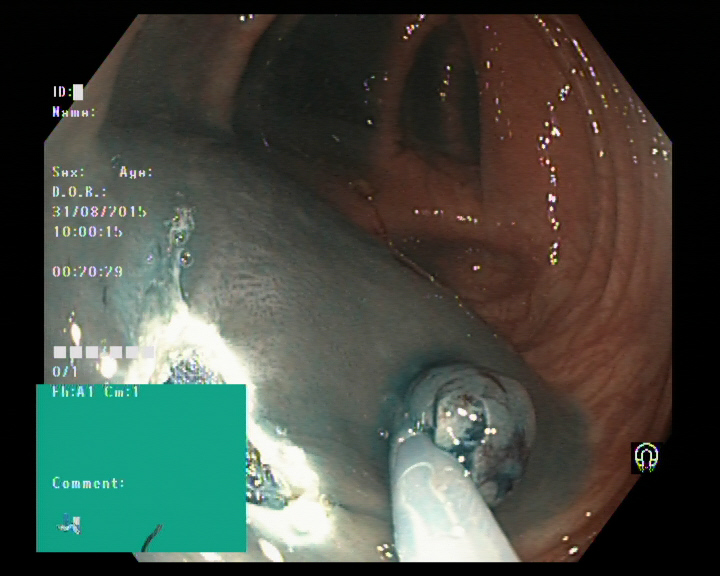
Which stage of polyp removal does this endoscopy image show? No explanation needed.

resected polyp